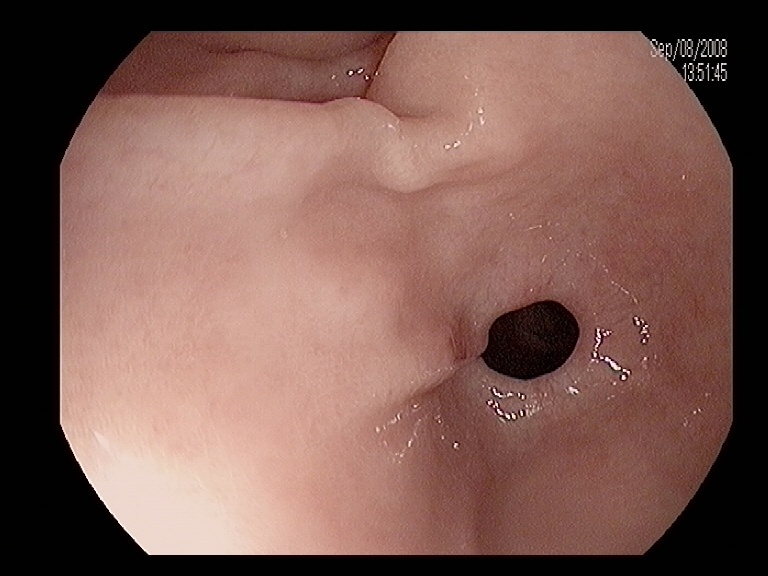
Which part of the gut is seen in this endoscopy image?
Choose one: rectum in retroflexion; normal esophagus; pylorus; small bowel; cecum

pylorus